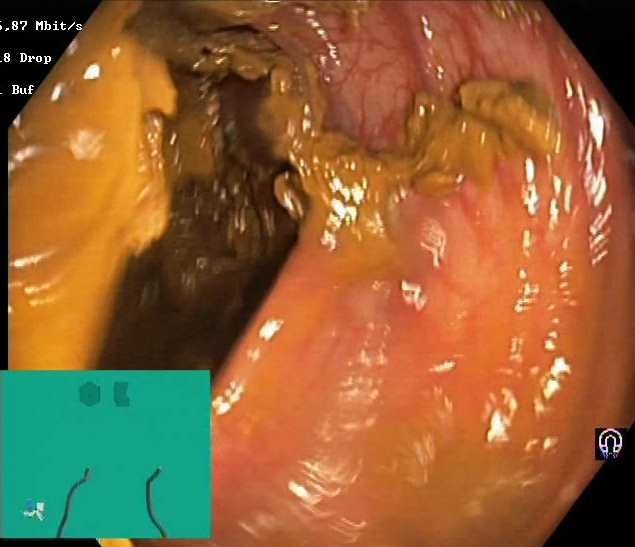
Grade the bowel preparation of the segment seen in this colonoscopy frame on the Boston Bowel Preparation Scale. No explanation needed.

Boston Bowel Preparation Scale score 0–1 (inadequate preparation)